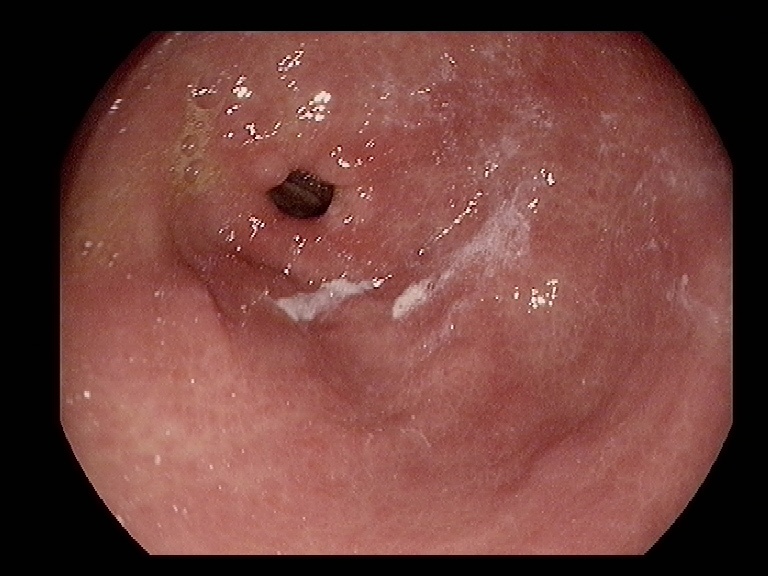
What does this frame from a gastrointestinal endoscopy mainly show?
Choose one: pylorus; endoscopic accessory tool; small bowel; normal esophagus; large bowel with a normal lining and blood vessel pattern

pylorus